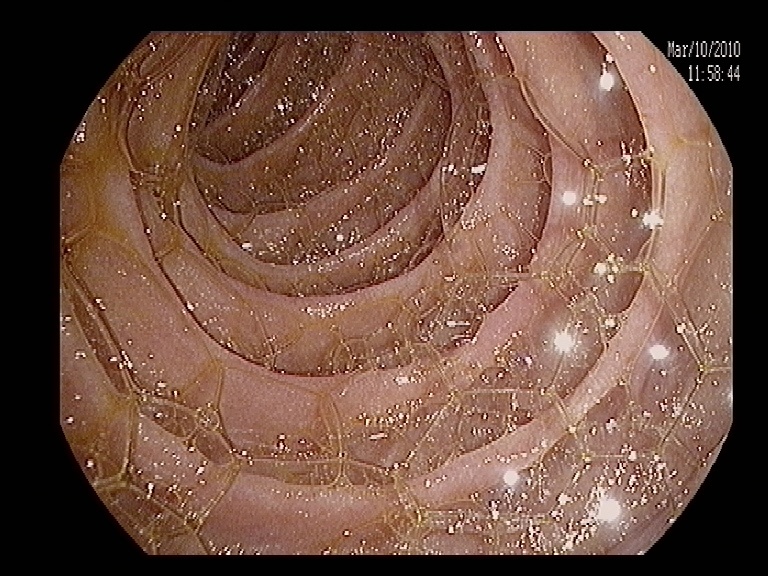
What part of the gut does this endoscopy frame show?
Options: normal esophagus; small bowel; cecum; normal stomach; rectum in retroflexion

small bowel